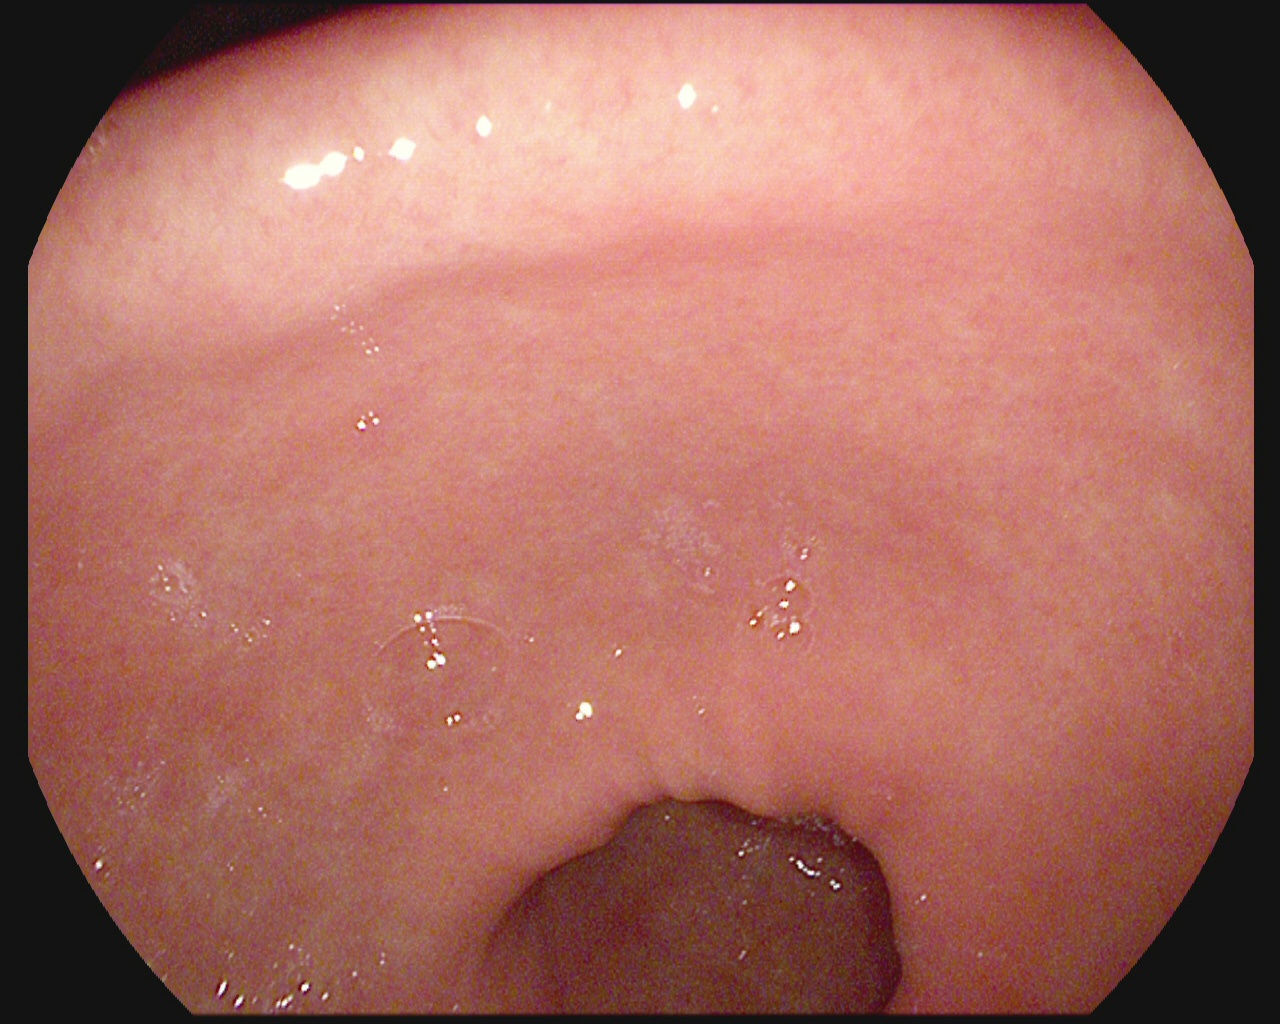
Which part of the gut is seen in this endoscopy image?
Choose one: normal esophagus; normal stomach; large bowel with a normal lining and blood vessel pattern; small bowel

normal stomach